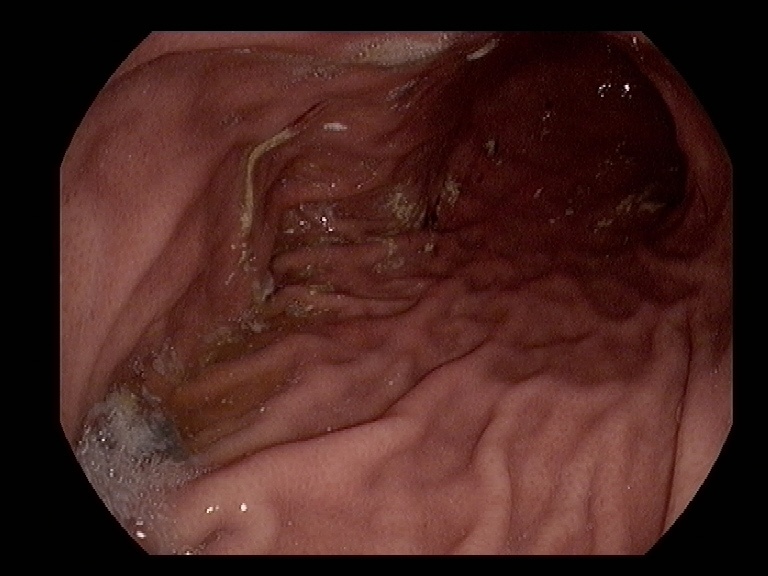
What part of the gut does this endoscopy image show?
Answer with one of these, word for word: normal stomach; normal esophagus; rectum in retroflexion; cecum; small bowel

normal stomach